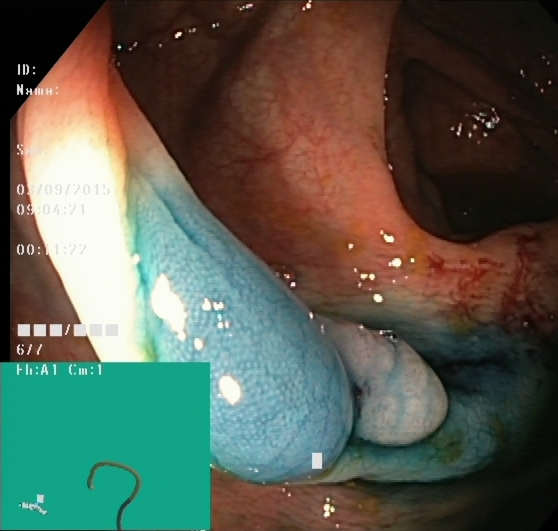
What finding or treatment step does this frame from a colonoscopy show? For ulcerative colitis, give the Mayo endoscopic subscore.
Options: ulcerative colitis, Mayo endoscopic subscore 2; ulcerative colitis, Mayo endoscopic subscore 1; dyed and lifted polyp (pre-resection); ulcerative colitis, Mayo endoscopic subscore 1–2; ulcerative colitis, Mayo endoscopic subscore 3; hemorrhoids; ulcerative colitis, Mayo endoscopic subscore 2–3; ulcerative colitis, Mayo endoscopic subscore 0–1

dyed and lifted polyp (pre-resection)